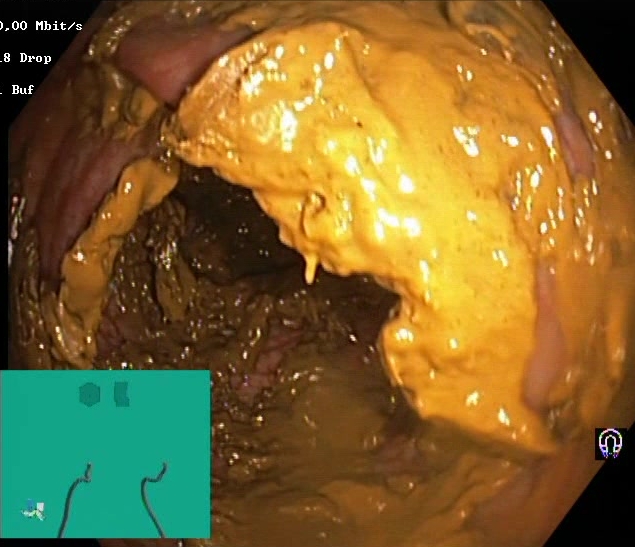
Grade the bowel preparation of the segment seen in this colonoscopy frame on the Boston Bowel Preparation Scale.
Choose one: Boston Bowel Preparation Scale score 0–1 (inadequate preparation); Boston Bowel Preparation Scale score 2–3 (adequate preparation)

Boston Bowel Preparation Scale score 0–1 (inadequate preparation)